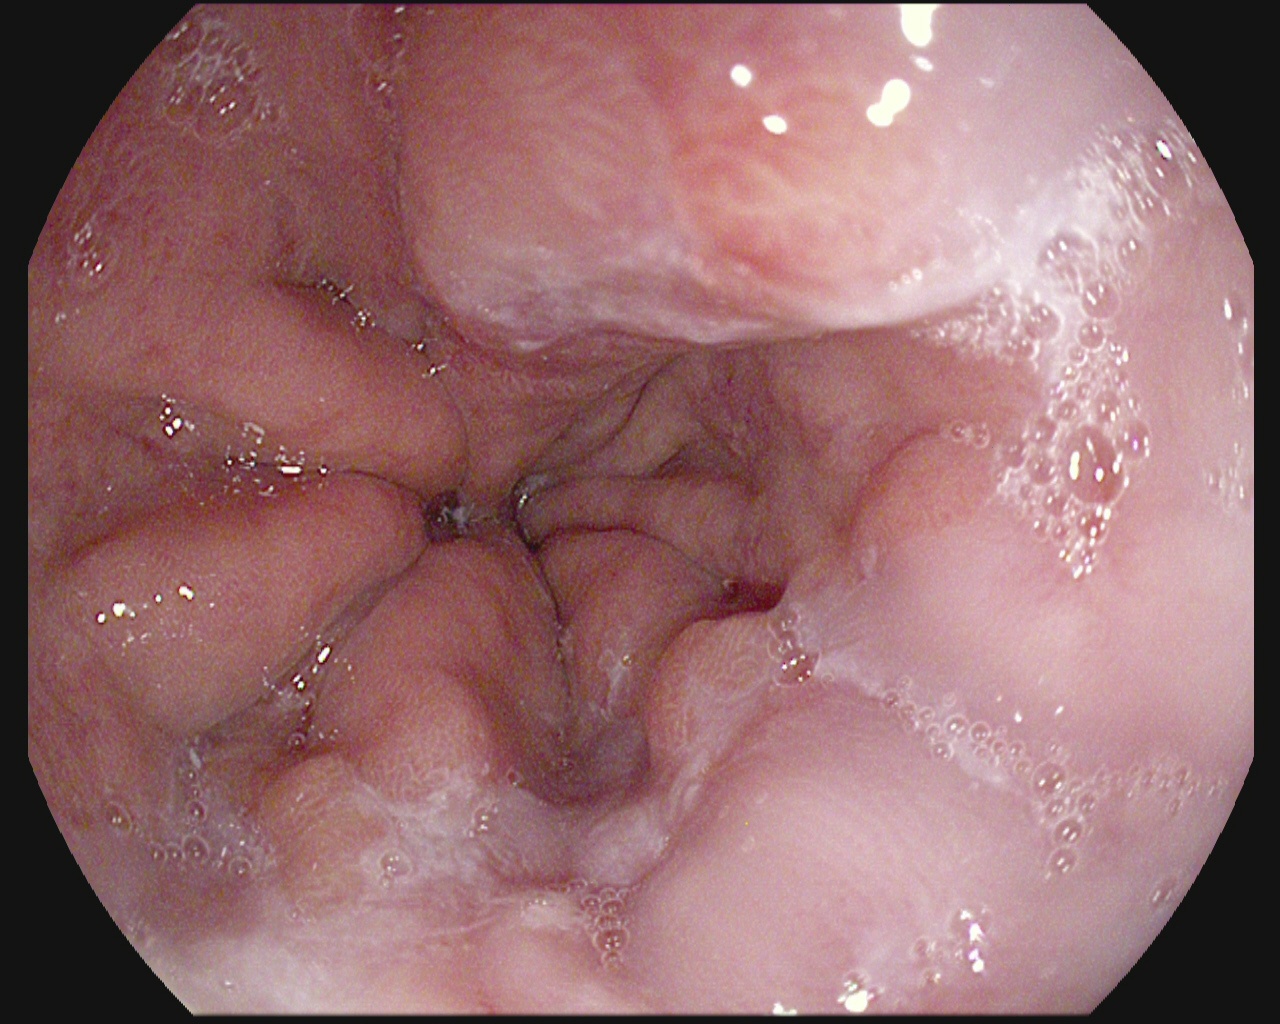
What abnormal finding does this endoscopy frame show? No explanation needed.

esophagitis